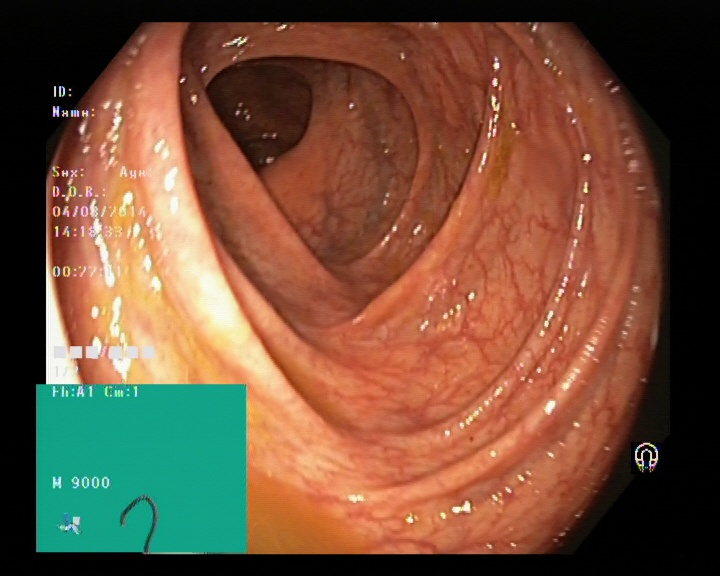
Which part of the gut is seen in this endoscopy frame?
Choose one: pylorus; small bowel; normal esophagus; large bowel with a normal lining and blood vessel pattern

large bowel with a normal lining and blood vessel pattern